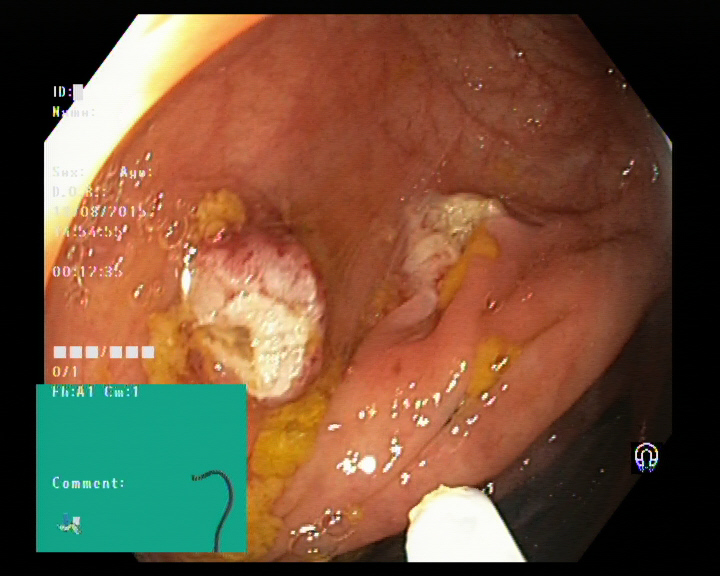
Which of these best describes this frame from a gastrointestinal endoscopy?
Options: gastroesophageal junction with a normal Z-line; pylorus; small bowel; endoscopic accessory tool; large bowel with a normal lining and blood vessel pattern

endoscopic accessory tool